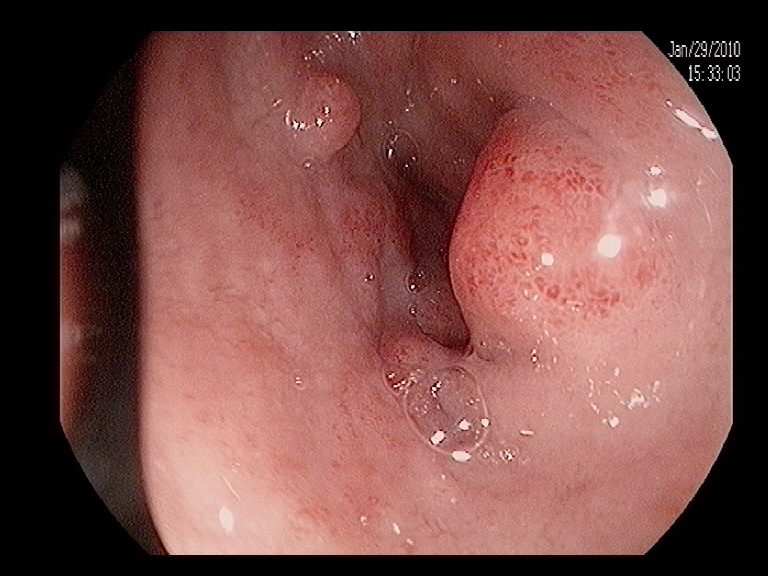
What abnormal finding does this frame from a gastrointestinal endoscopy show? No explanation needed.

gastric polyp